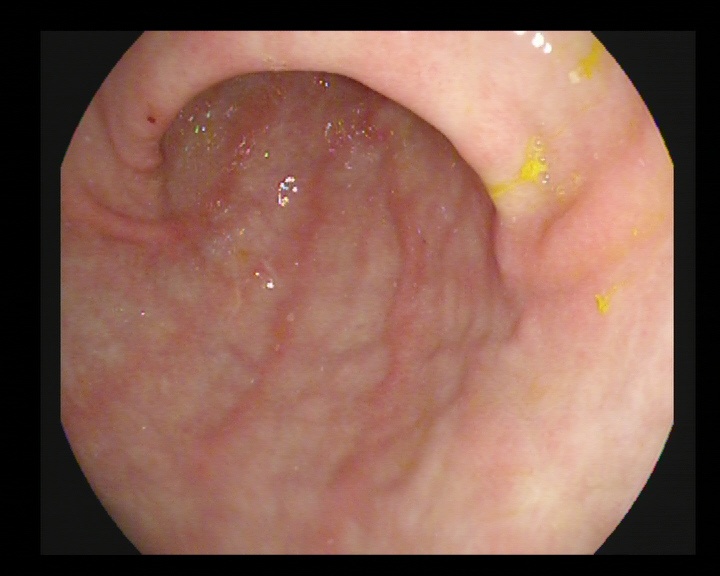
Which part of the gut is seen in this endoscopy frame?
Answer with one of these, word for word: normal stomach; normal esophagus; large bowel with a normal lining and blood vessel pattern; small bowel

normal stomach